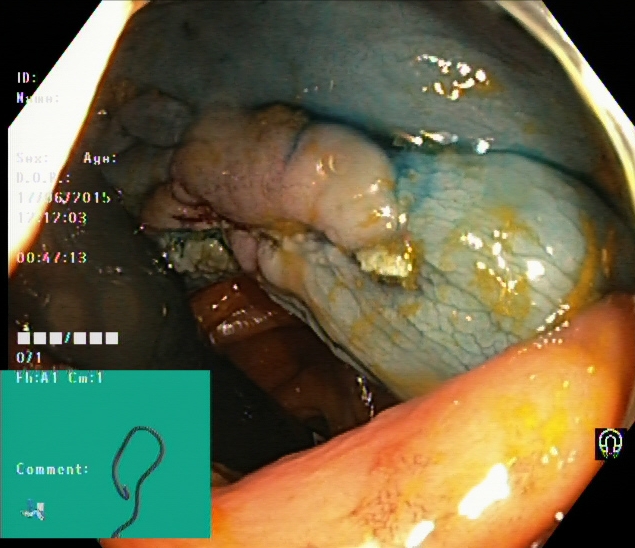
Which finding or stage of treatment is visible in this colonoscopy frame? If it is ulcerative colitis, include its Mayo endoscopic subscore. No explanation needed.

dyed and lifted polyp (pre-resection)